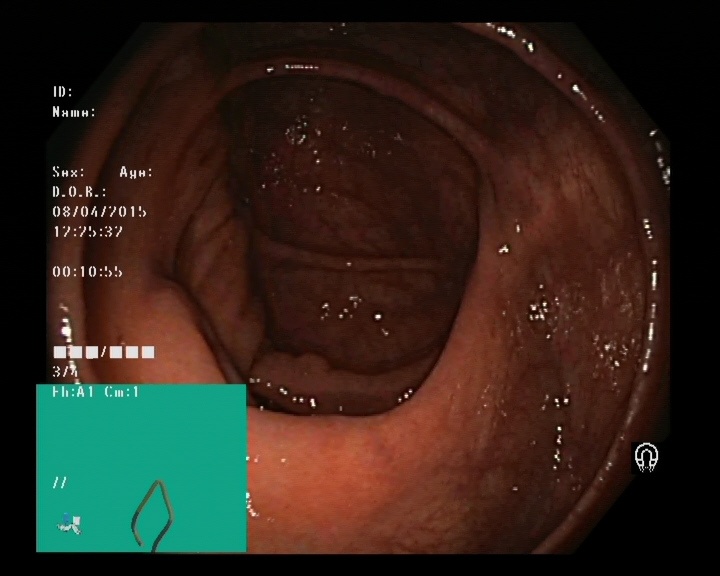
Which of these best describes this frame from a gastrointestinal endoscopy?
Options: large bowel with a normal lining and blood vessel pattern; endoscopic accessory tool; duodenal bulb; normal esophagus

large bowel with a normal lining and blood vessel pattern